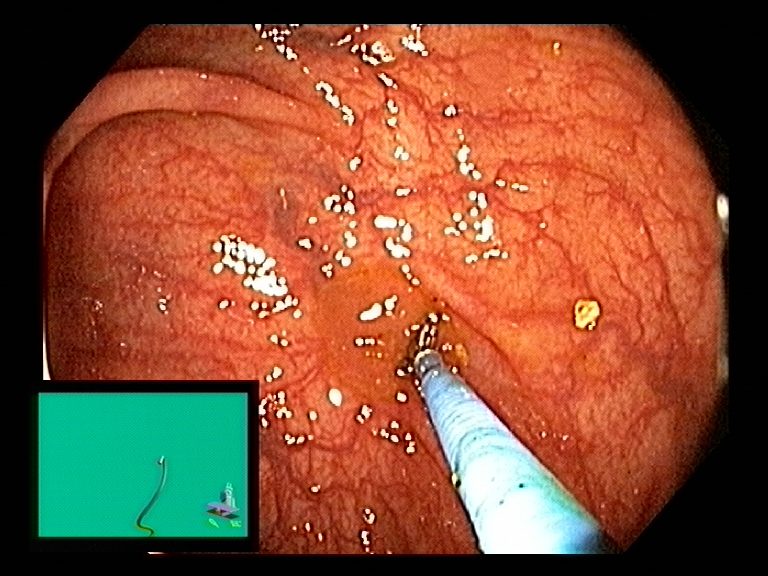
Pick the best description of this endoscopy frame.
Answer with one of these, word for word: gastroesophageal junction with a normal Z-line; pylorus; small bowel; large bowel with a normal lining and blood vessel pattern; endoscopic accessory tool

endoscopic accessory tool